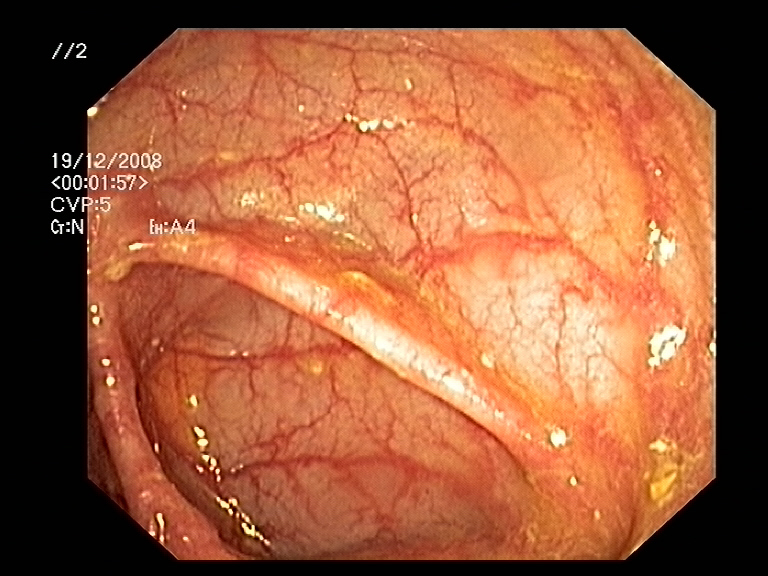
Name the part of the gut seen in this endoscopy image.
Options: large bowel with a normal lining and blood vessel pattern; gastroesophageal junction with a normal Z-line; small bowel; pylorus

large bowel with a normal lining and blood vessel pattern